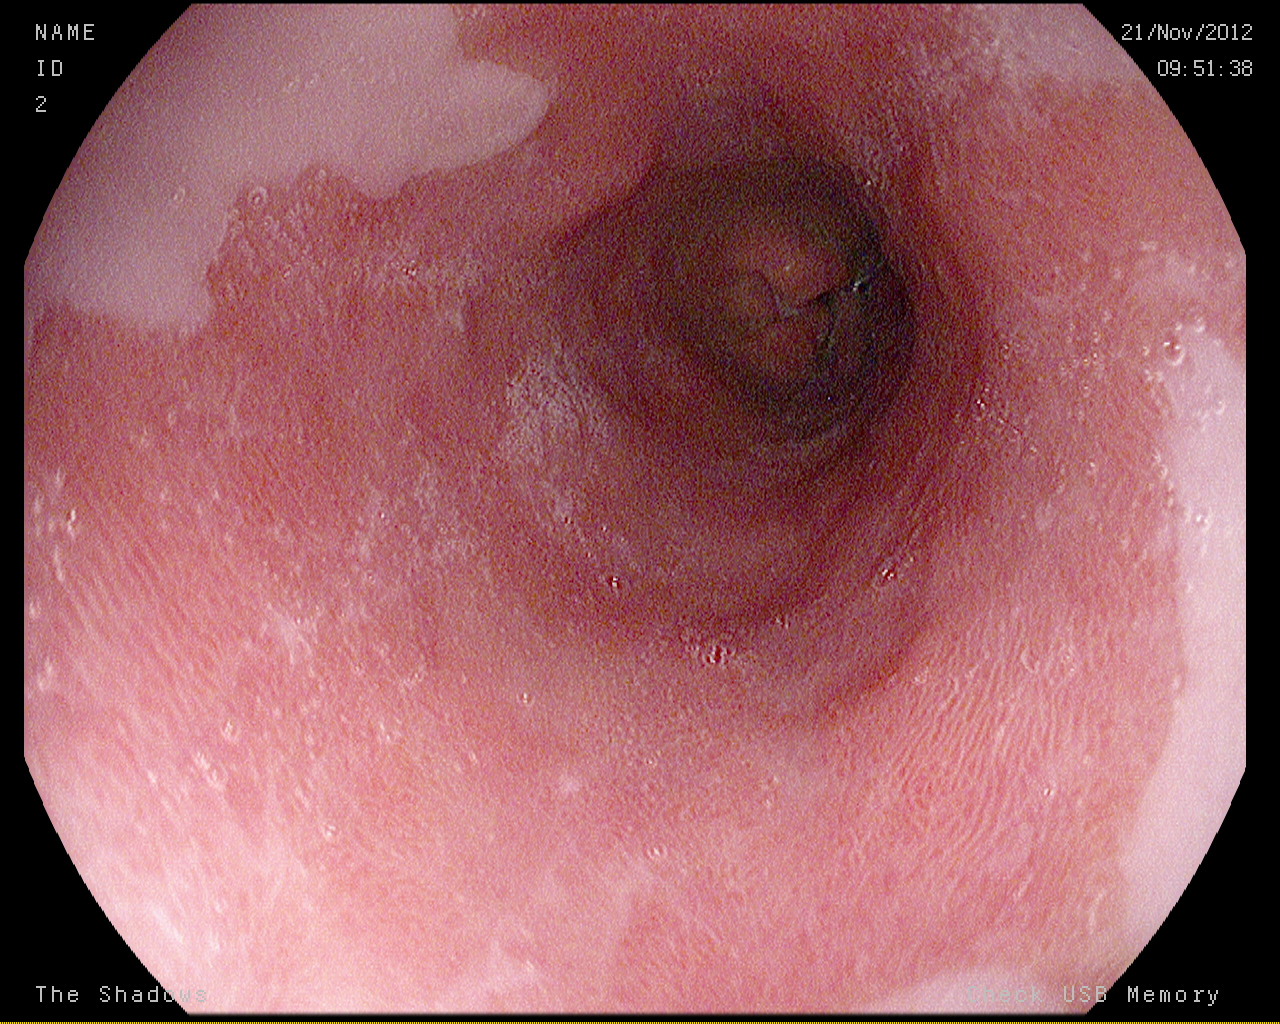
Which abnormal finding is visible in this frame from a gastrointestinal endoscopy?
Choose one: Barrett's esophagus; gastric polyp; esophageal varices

Barrett's esophagus